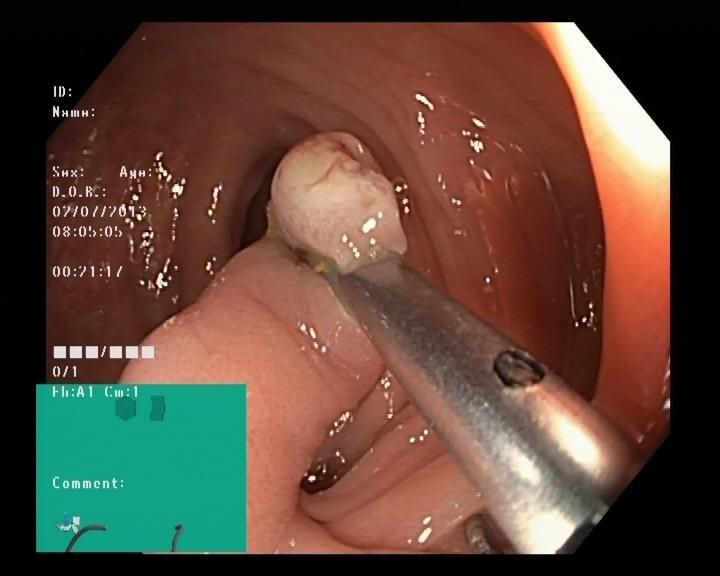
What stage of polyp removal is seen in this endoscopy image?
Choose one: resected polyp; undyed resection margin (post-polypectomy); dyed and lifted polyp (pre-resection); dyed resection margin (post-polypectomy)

resected polyp